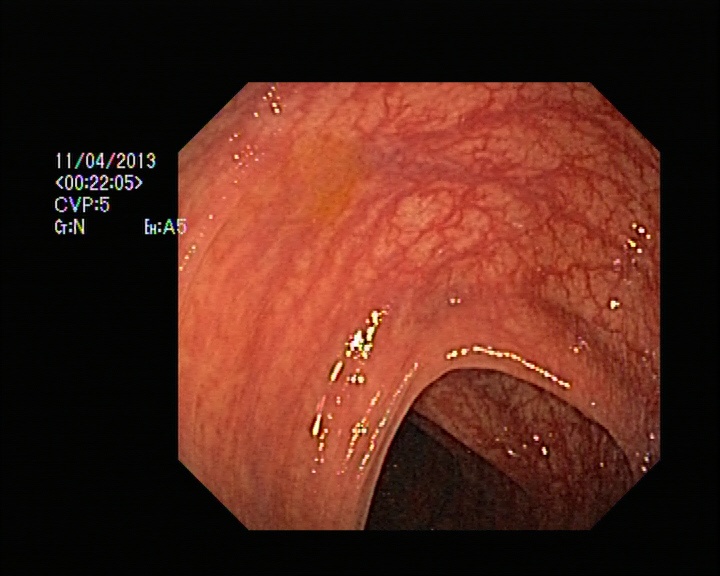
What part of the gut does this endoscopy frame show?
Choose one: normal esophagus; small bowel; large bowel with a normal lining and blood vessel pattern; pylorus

large bowel with a normal lining and blood vessel pattern